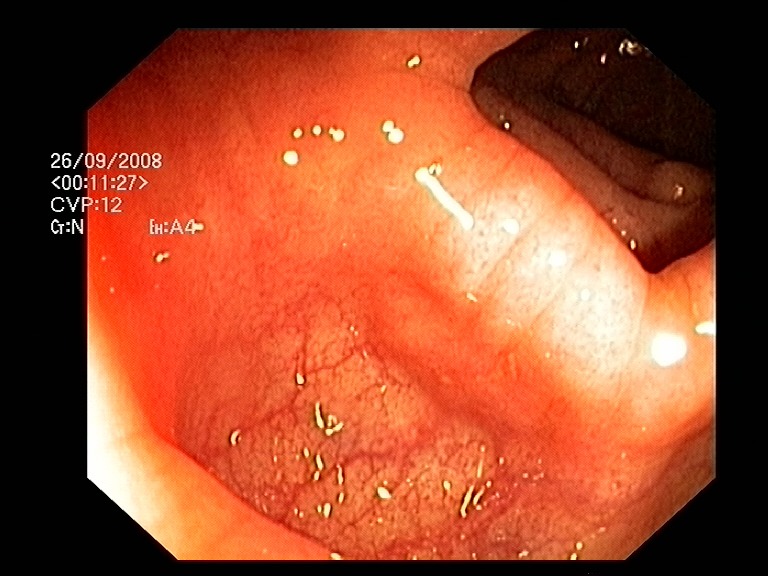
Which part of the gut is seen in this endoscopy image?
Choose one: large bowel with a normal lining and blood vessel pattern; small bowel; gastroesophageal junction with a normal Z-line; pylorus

large bowel with a normal lining and blood vessel pattern